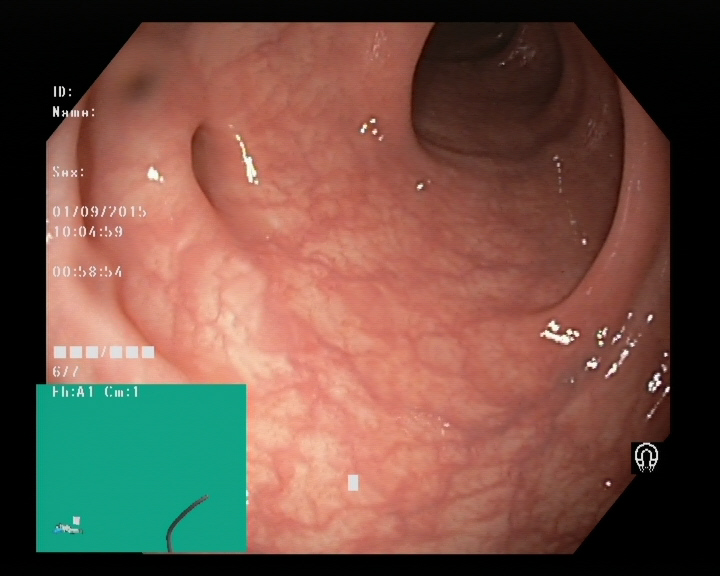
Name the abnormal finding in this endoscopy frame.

colon diverticula